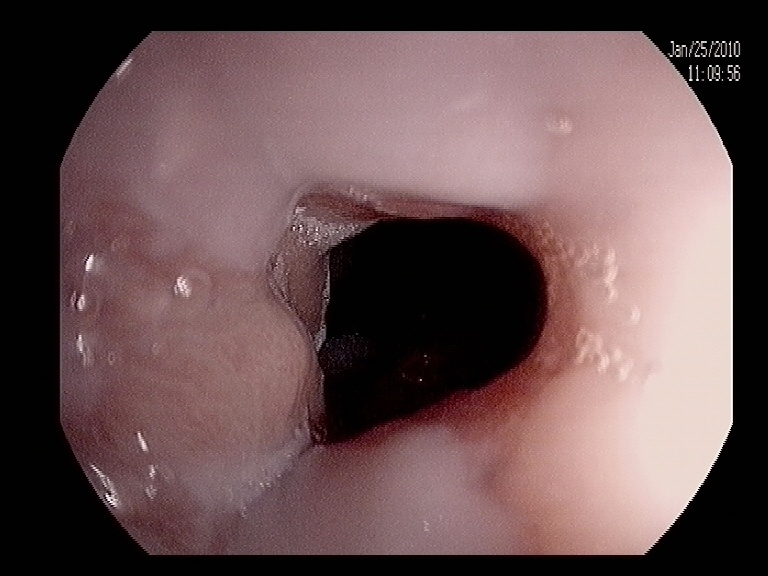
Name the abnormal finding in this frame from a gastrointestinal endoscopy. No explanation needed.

esophagitis